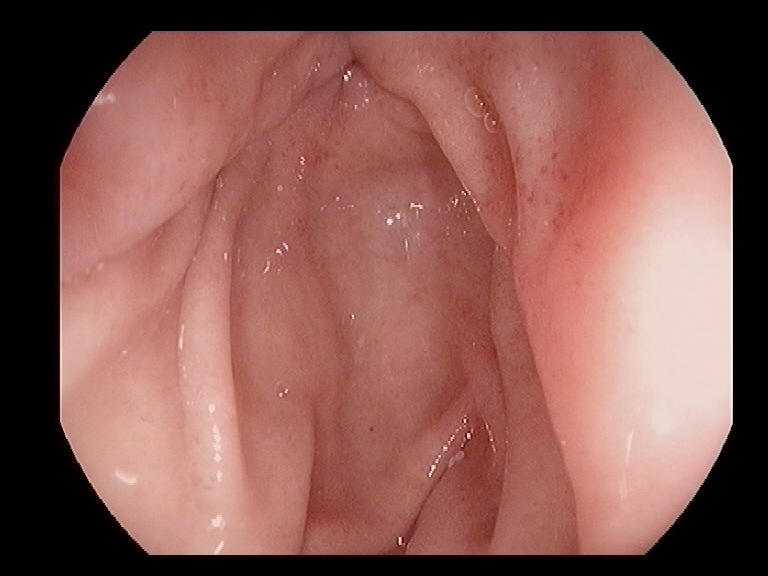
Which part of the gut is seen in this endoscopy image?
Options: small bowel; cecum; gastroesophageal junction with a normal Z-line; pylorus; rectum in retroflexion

pylorus